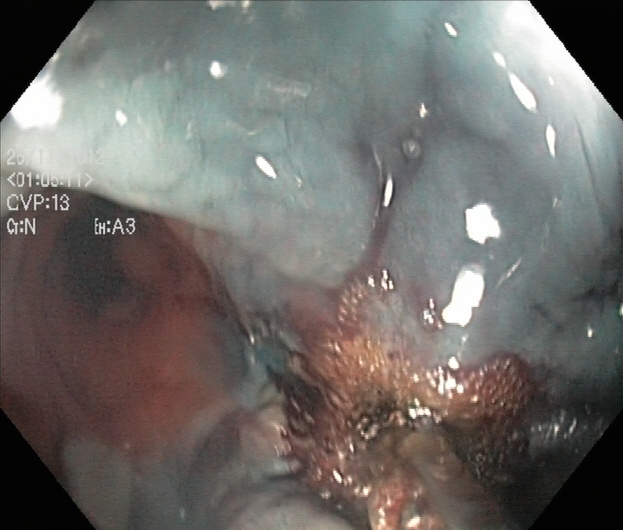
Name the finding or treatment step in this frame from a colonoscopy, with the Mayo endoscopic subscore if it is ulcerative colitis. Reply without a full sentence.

dyed and lifted polyp (pre-resection)